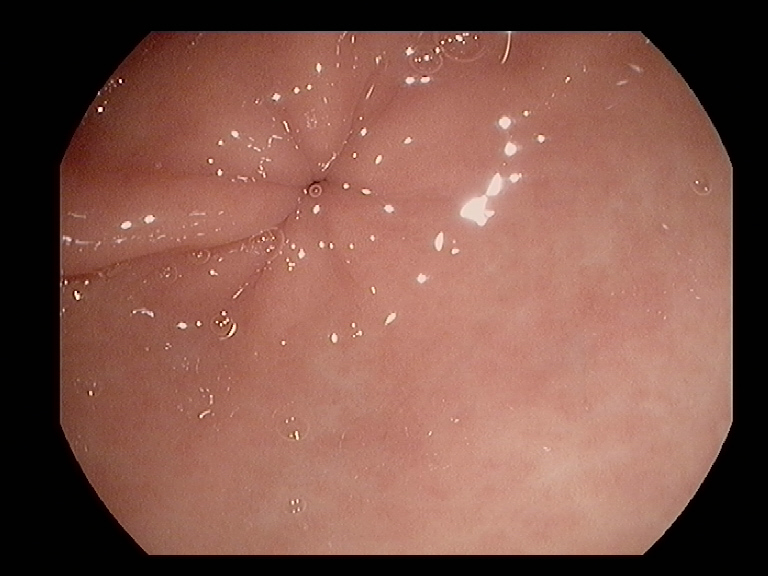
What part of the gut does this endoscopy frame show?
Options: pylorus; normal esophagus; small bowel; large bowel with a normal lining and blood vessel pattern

pylorus